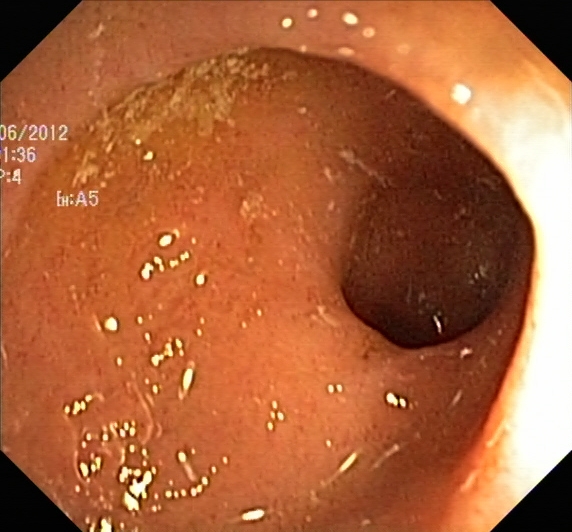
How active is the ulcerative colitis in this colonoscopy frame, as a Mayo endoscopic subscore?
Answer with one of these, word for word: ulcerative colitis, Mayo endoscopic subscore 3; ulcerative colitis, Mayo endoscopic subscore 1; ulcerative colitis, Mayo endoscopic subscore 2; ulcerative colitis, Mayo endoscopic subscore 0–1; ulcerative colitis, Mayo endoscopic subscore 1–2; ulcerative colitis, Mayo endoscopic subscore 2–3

ulcerative colitis, Mayo endoscopic subscore 2